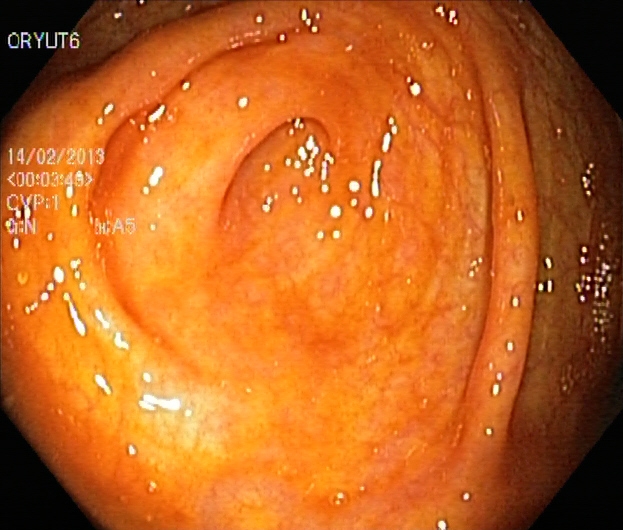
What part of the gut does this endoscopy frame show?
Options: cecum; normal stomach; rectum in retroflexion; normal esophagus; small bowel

cecum